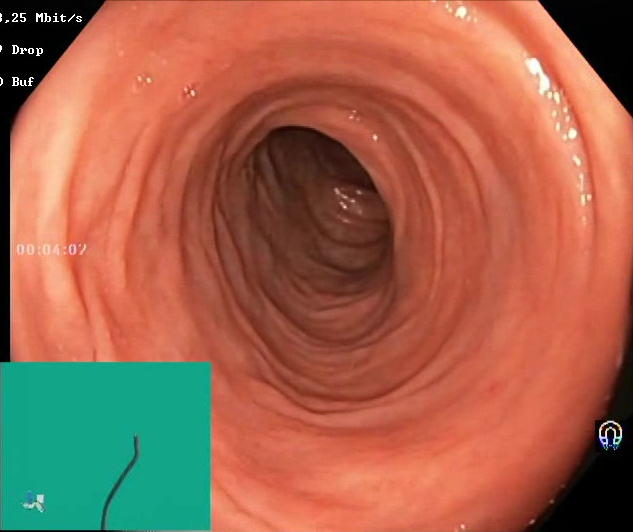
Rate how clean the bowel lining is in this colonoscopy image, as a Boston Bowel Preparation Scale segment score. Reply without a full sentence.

Boston Bowel Preparation Scale score 2–3 (adequate preparation)